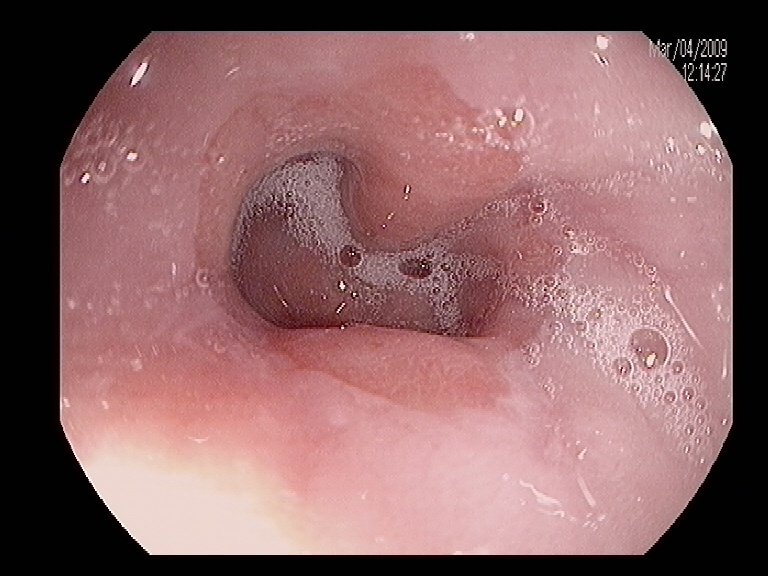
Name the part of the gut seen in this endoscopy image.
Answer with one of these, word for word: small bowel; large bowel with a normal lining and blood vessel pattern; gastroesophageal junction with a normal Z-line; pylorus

gastroesophageal junction with a normal Z-line